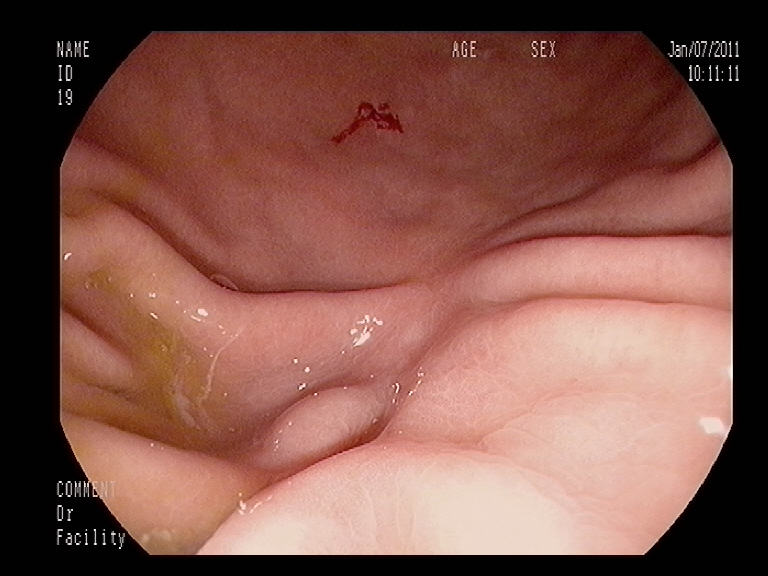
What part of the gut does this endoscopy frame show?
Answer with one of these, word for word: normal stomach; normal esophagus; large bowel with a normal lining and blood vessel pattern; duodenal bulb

normal stomach